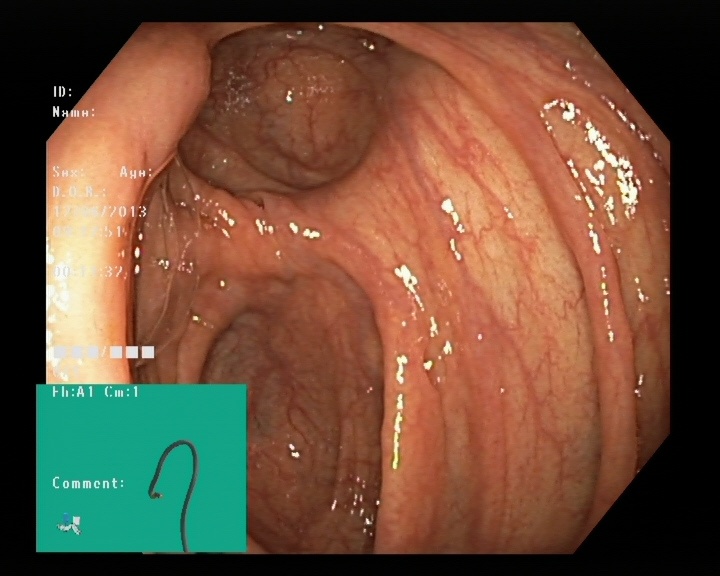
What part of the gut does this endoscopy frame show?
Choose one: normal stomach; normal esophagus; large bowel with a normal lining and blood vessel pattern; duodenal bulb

large bowel with a normal lining and blood vessel pattern